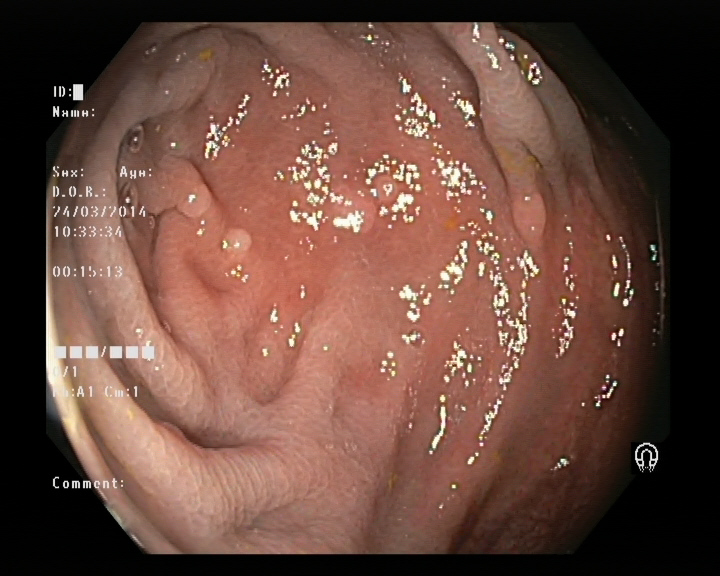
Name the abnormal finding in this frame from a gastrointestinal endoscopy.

colon polyp